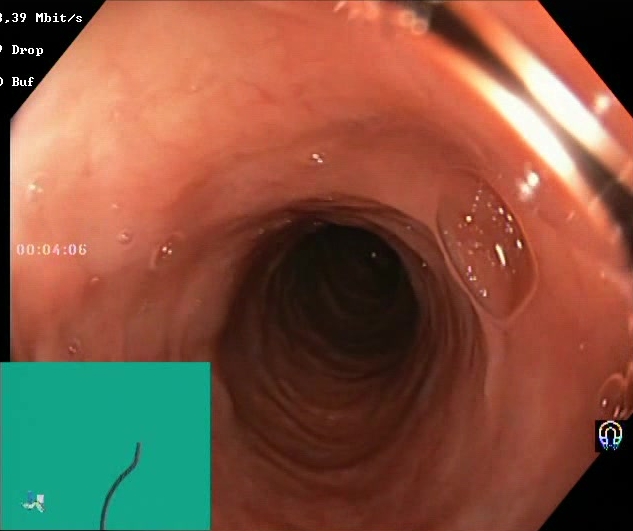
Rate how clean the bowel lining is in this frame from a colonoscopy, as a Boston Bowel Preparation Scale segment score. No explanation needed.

Boston Bowel Preparation Scale score 2–3 (adequate preparation)